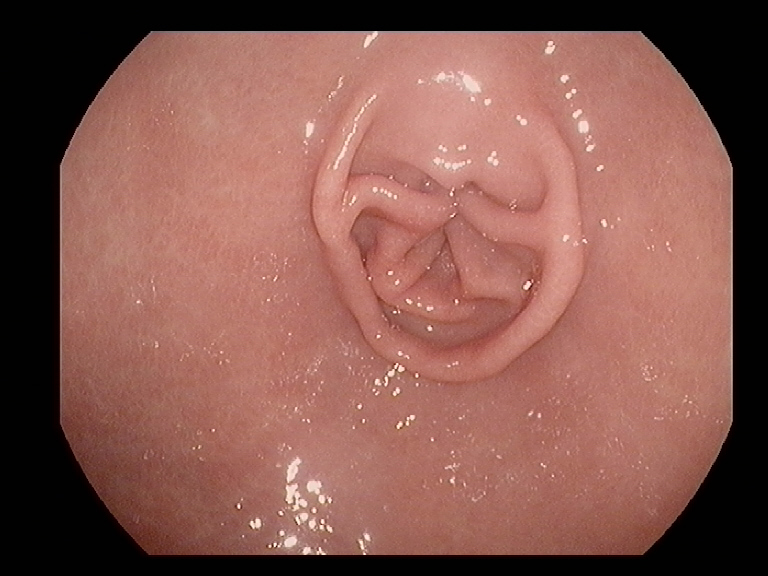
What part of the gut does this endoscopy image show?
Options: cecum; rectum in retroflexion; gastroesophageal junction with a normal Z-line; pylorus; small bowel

pylorus